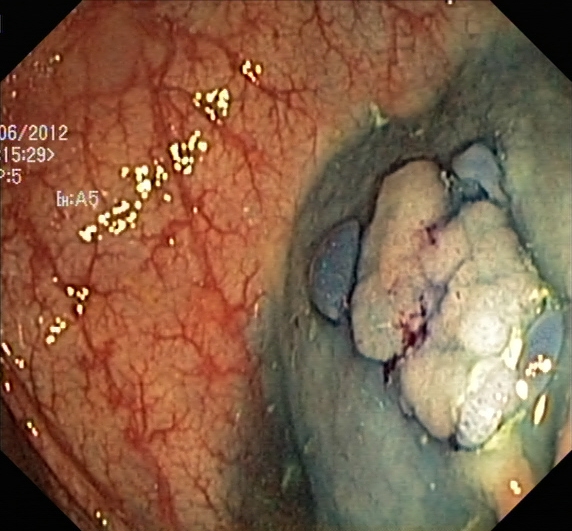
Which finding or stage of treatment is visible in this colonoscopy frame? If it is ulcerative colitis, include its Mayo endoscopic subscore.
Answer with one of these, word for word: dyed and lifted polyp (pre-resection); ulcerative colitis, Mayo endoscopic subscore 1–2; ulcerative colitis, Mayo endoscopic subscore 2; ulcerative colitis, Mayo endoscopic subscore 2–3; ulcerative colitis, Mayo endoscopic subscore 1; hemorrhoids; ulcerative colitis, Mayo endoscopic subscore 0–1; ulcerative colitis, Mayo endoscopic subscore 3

dyed and lifted polyp (pre-resection)